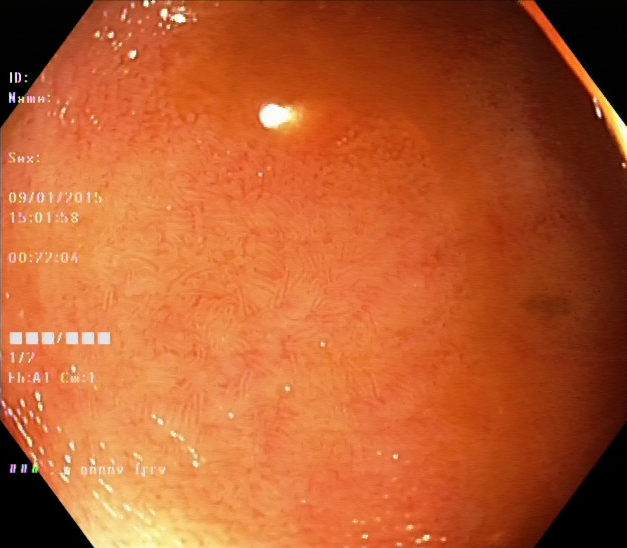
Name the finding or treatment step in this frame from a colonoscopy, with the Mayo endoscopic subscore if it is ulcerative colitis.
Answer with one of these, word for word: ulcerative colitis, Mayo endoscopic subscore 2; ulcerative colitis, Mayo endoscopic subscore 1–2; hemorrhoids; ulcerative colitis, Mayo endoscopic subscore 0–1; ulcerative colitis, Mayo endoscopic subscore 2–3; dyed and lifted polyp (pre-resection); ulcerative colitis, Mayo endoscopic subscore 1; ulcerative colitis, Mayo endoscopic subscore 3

ulcerative colitis, Mayo endoscopic subscore 1